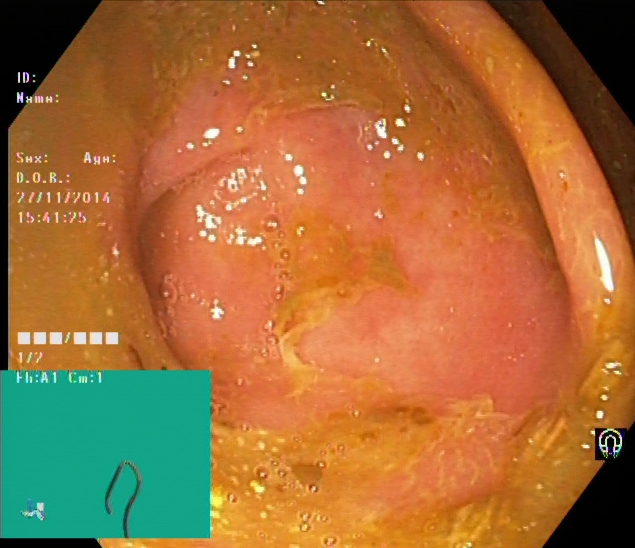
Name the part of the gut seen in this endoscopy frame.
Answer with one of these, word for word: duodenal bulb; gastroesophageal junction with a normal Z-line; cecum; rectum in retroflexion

cecum